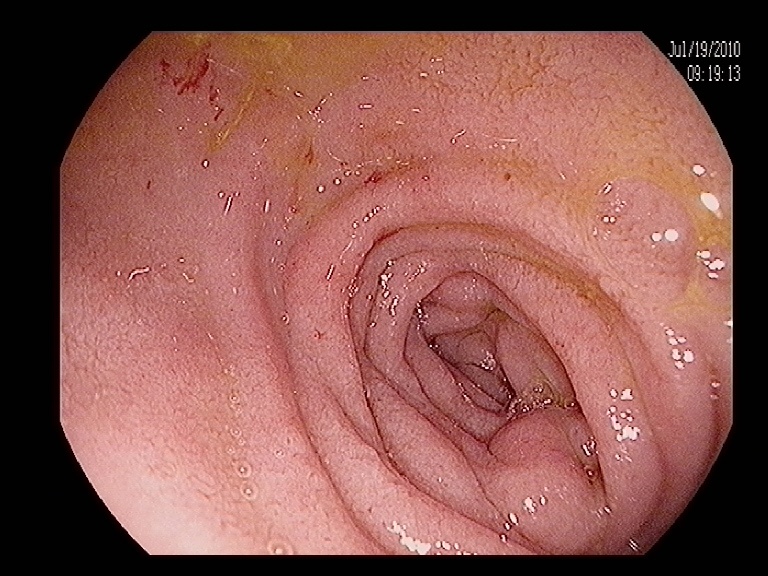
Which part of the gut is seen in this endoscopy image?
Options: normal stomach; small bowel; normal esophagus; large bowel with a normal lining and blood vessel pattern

small bowel